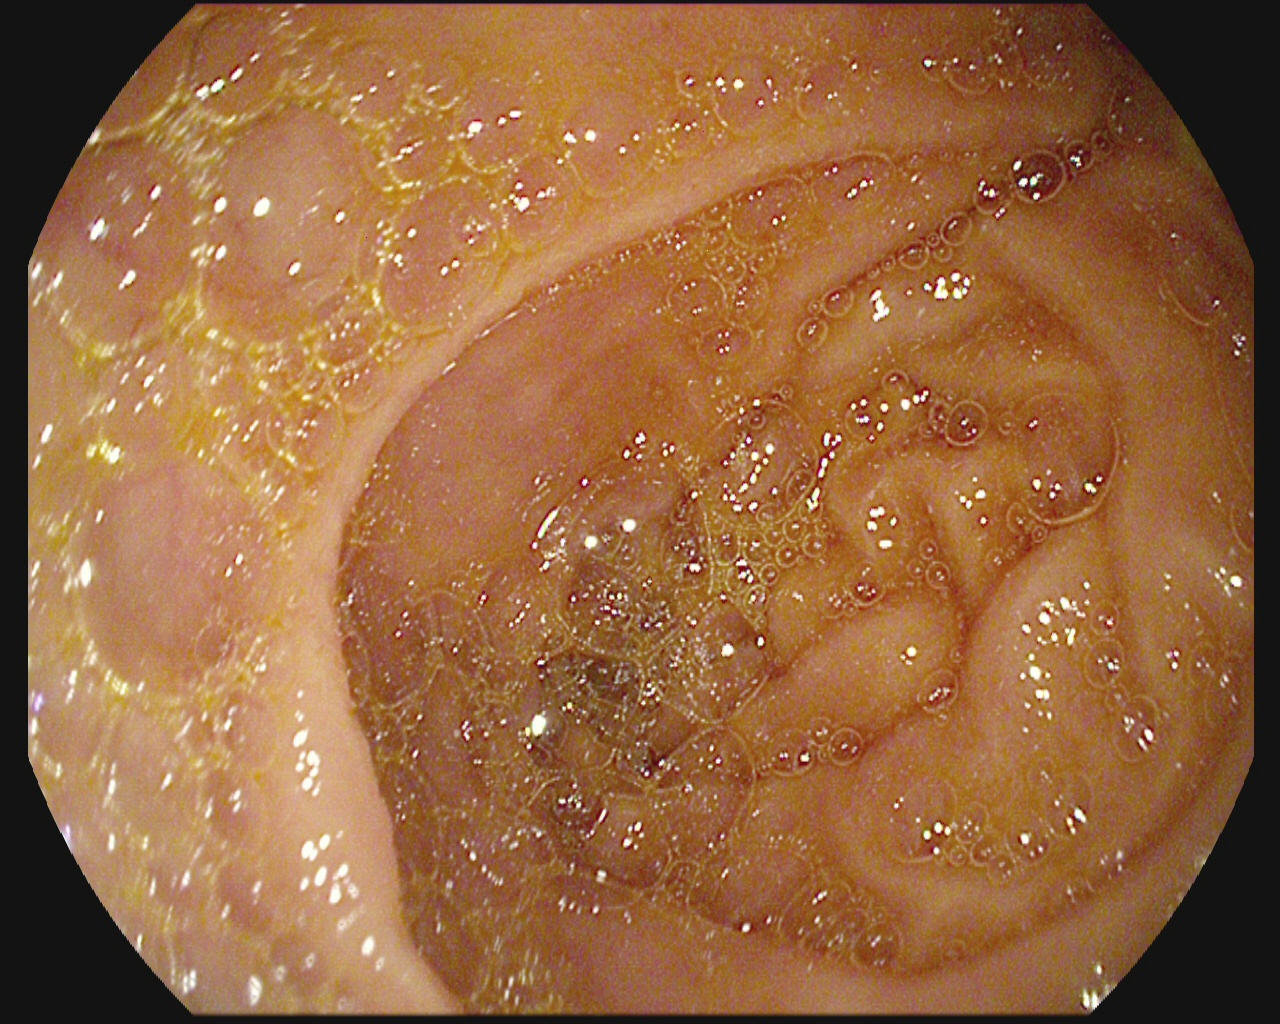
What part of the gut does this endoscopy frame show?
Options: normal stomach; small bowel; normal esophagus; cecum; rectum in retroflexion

small bowel